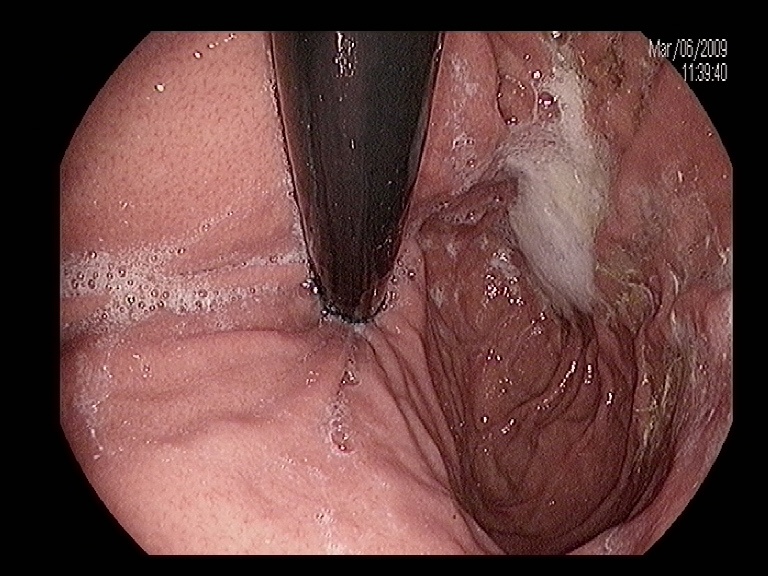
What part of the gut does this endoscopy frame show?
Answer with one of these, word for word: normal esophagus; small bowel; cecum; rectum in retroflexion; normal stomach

normal stomach